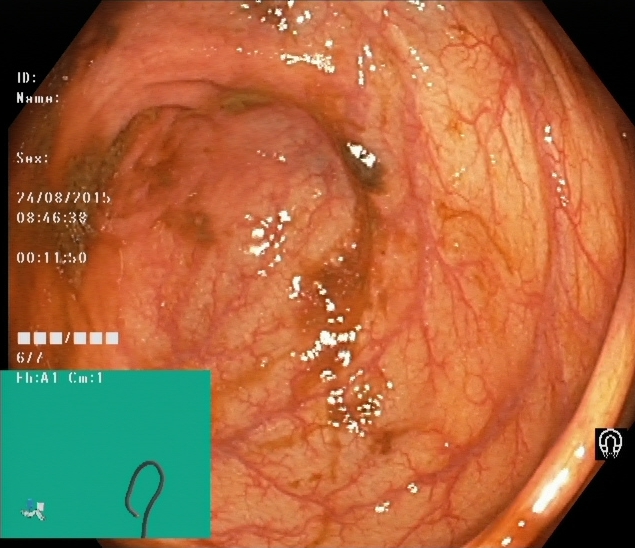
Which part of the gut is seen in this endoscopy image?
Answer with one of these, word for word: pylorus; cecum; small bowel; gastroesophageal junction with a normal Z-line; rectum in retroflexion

cecum